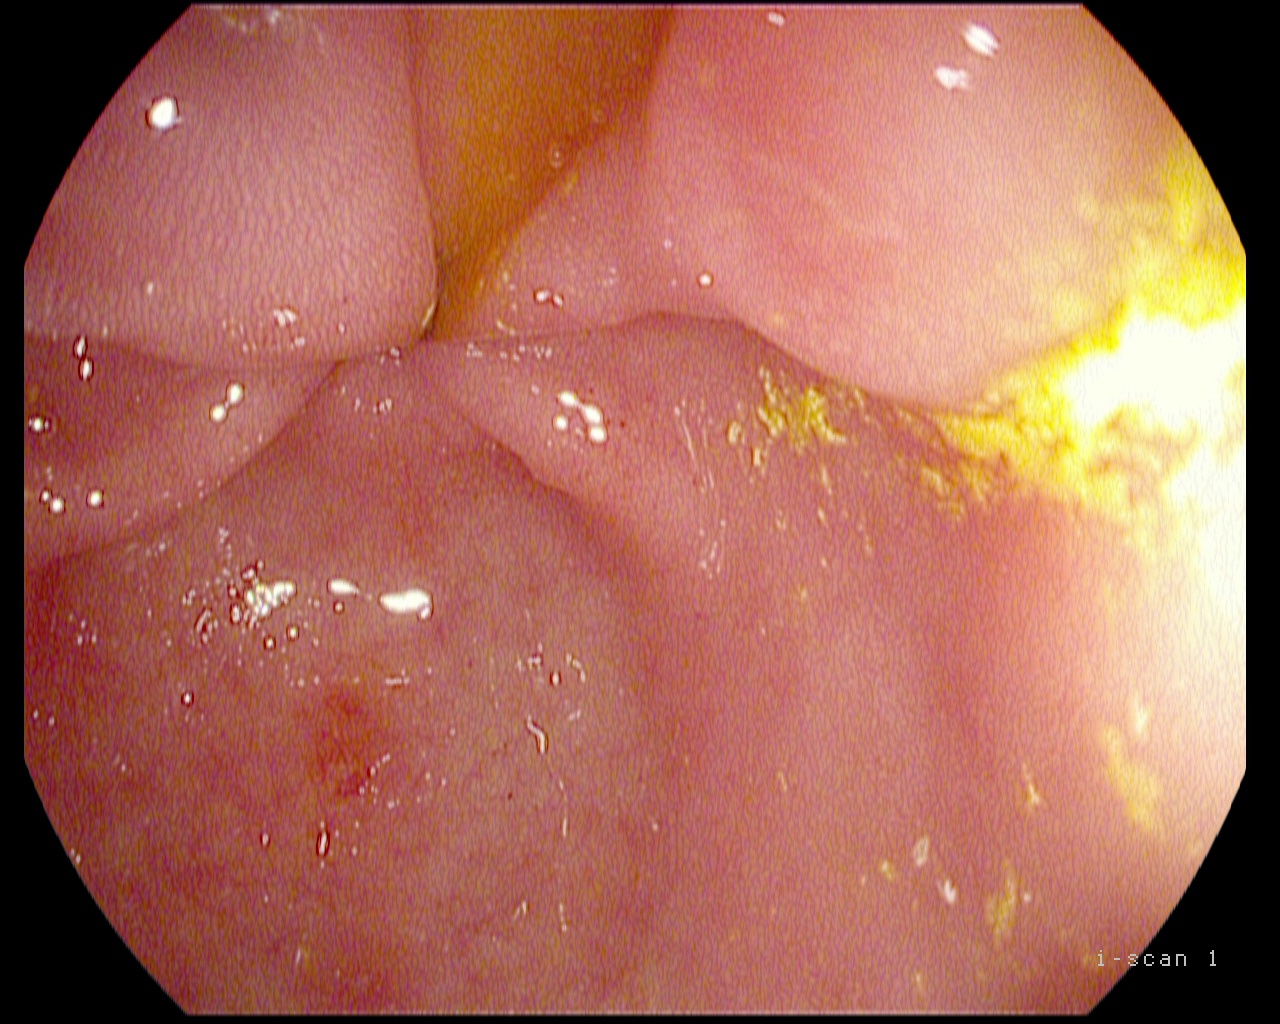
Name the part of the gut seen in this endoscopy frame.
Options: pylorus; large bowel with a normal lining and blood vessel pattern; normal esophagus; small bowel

pylorus